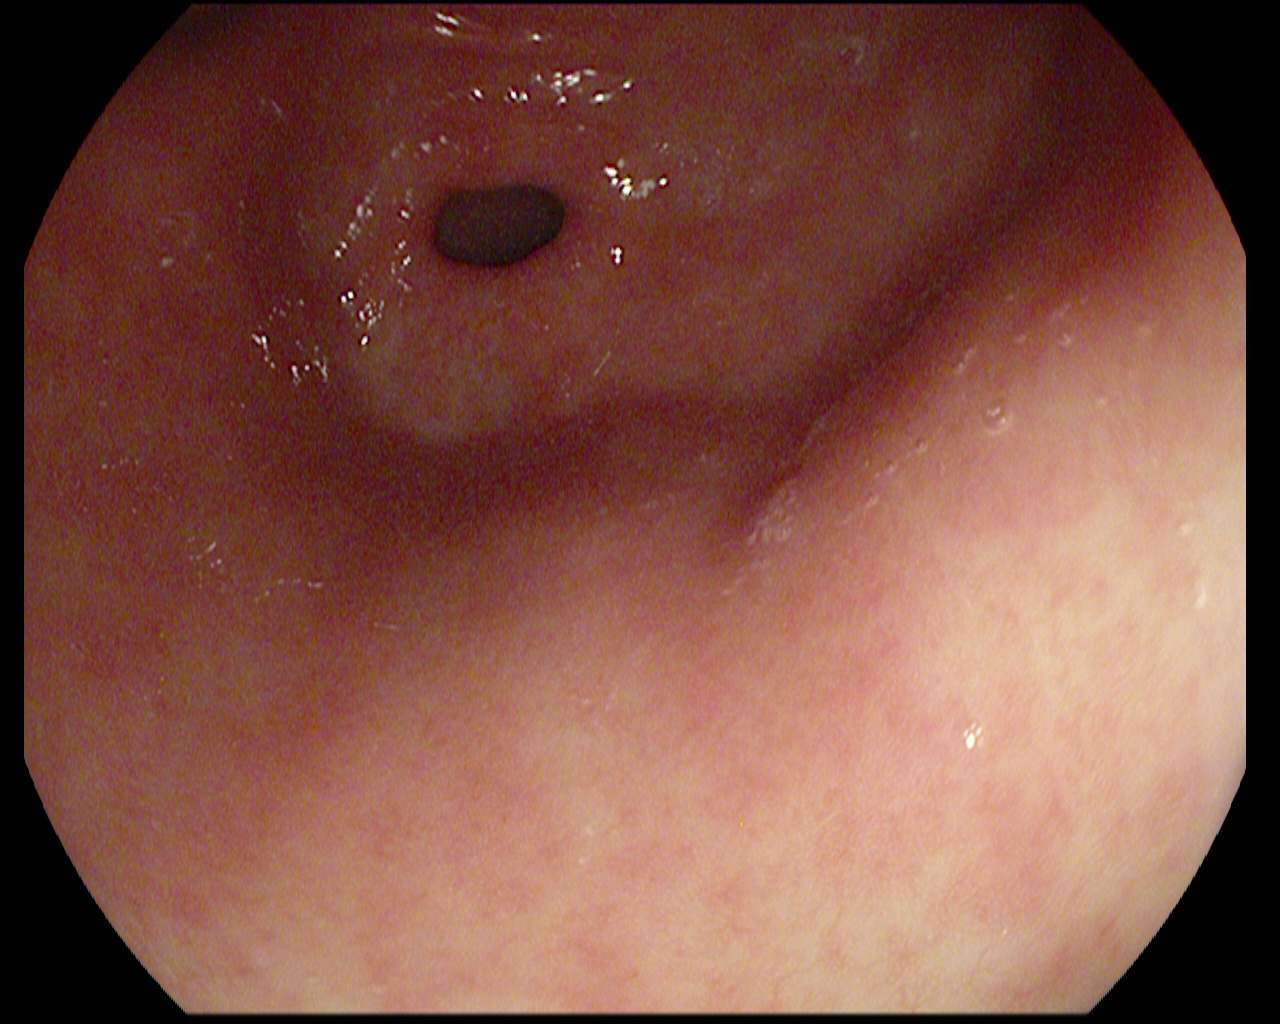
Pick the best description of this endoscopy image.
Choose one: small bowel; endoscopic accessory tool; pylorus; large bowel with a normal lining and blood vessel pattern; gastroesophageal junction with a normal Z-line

pylorus